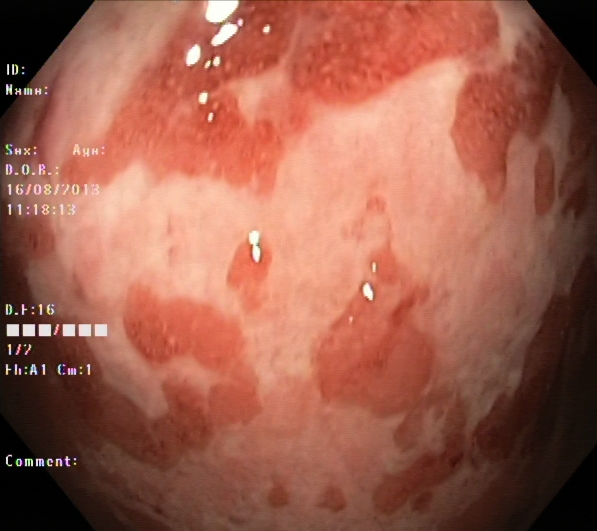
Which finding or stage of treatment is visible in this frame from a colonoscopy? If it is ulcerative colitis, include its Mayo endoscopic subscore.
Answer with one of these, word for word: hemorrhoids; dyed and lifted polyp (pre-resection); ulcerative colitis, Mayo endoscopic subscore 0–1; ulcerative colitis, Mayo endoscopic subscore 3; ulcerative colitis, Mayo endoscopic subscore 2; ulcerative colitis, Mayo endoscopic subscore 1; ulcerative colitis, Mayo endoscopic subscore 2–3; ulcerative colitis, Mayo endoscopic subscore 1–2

ulcerative colitis, Mayo endoscopic subscore 3